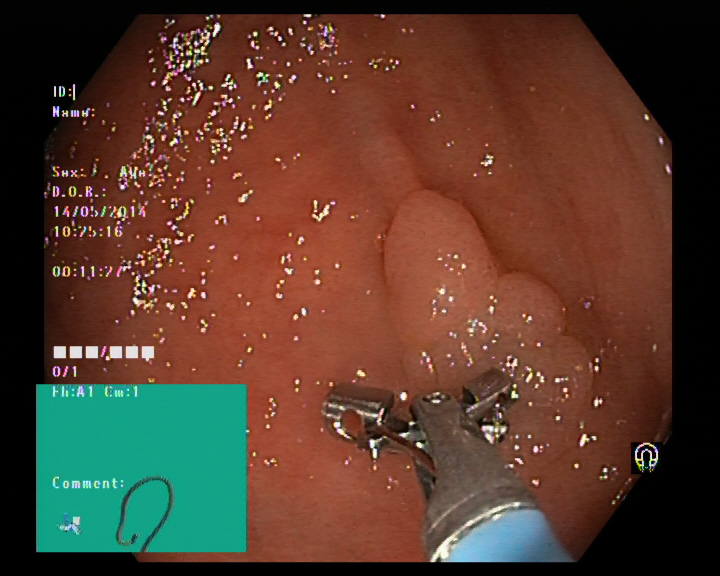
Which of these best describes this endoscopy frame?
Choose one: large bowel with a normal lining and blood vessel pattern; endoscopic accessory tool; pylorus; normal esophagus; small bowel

endoscopic accessory tool